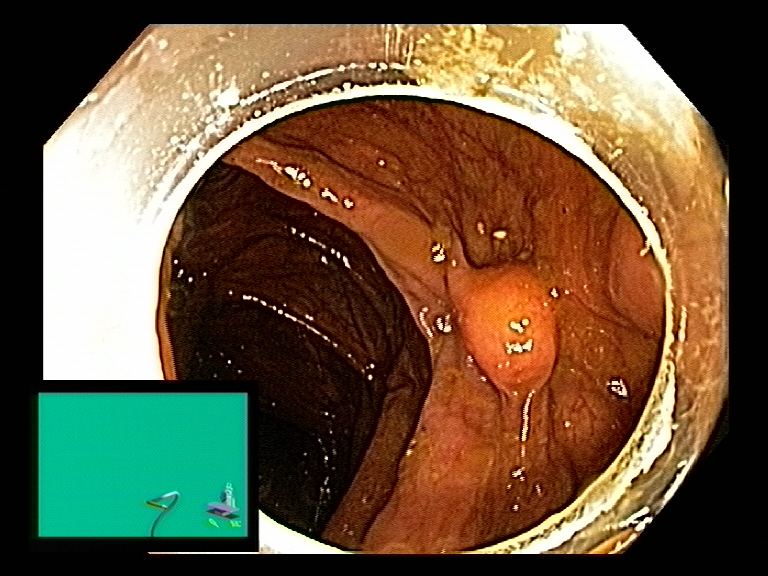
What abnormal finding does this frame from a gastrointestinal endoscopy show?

colon polyp